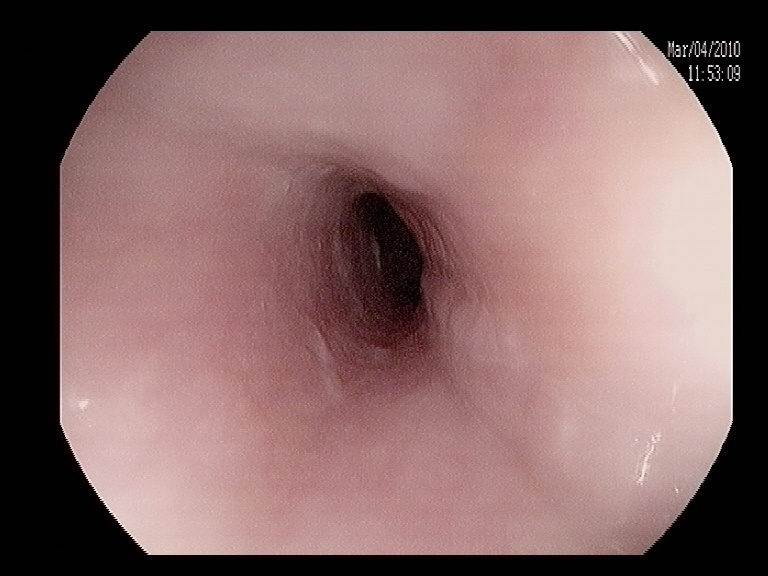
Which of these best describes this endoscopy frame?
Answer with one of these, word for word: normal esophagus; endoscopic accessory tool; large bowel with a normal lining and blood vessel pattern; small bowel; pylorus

normal esophagus